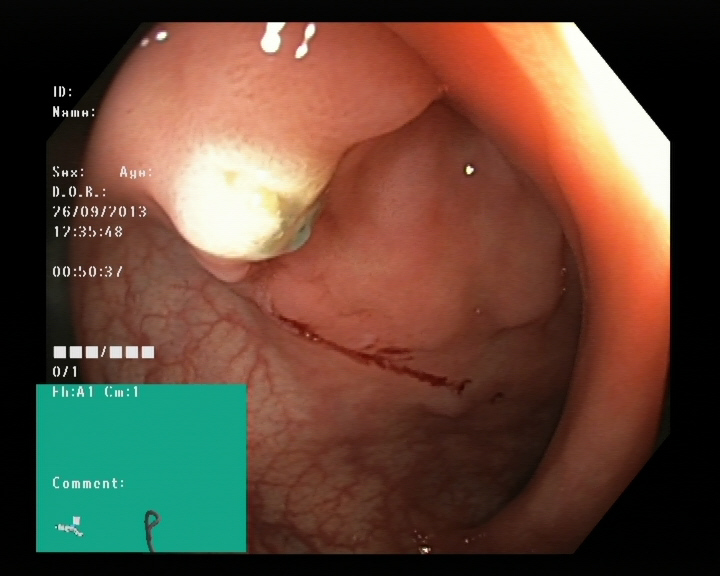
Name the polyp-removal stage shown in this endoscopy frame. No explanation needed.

undyed resection margin (post-polypectomy)